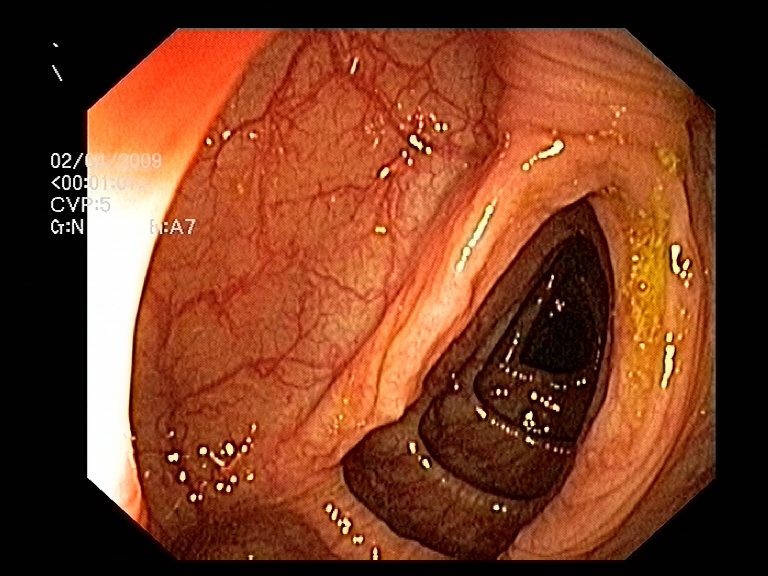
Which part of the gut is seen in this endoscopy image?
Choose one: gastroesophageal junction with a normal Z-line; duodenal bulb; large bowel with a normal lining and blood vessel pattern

large bowel with a normal lining and blood vessel pattern